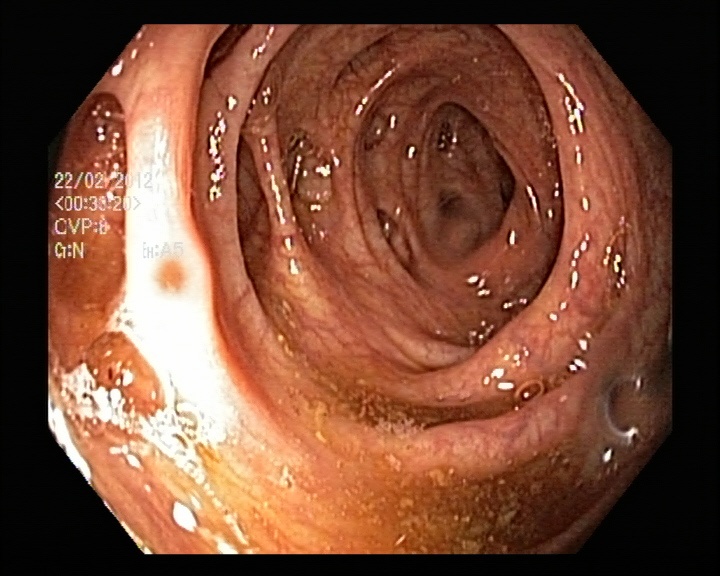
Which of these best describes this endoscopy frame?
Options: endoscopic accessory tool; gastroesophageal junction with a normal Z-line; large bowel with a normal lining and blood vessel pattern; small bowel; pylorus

large bowel with a normal lining and blood vessel pattern